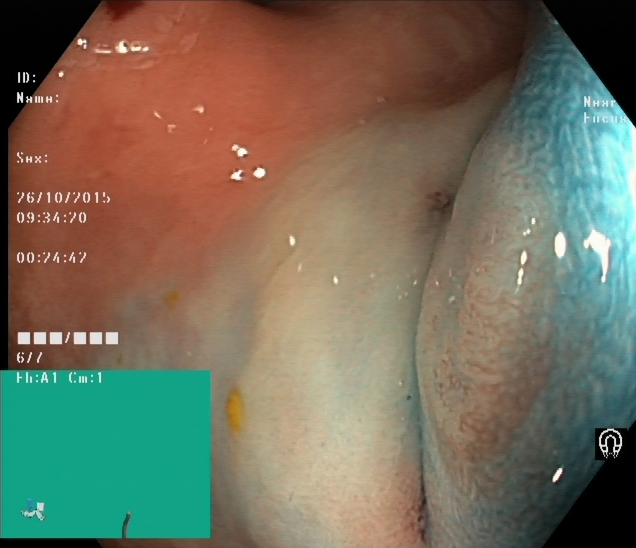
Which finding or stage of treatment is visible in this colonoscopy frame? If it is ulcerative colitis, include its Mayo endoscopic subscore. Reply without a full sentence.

dyed and lifted polyp (pre-resection)